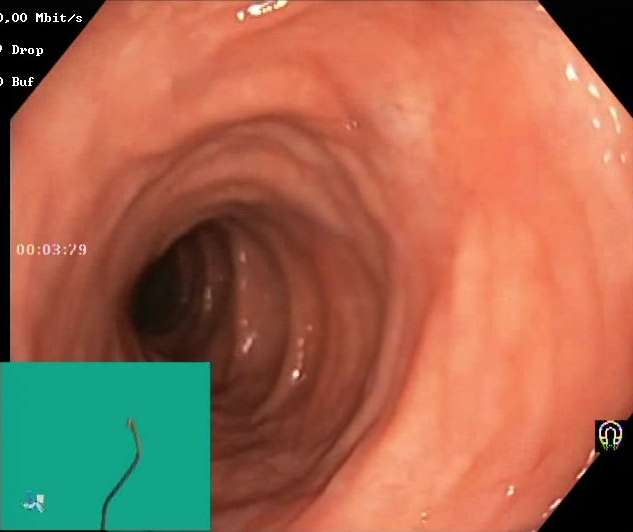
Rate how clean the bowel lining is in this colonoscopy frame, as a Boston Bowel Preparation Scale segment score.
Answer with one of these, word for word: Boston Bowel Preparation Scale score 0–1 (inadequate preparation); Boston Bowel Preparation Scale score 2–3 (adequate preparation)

Boston Bowel Preparation Scale score 2–3 (adequate preparation)